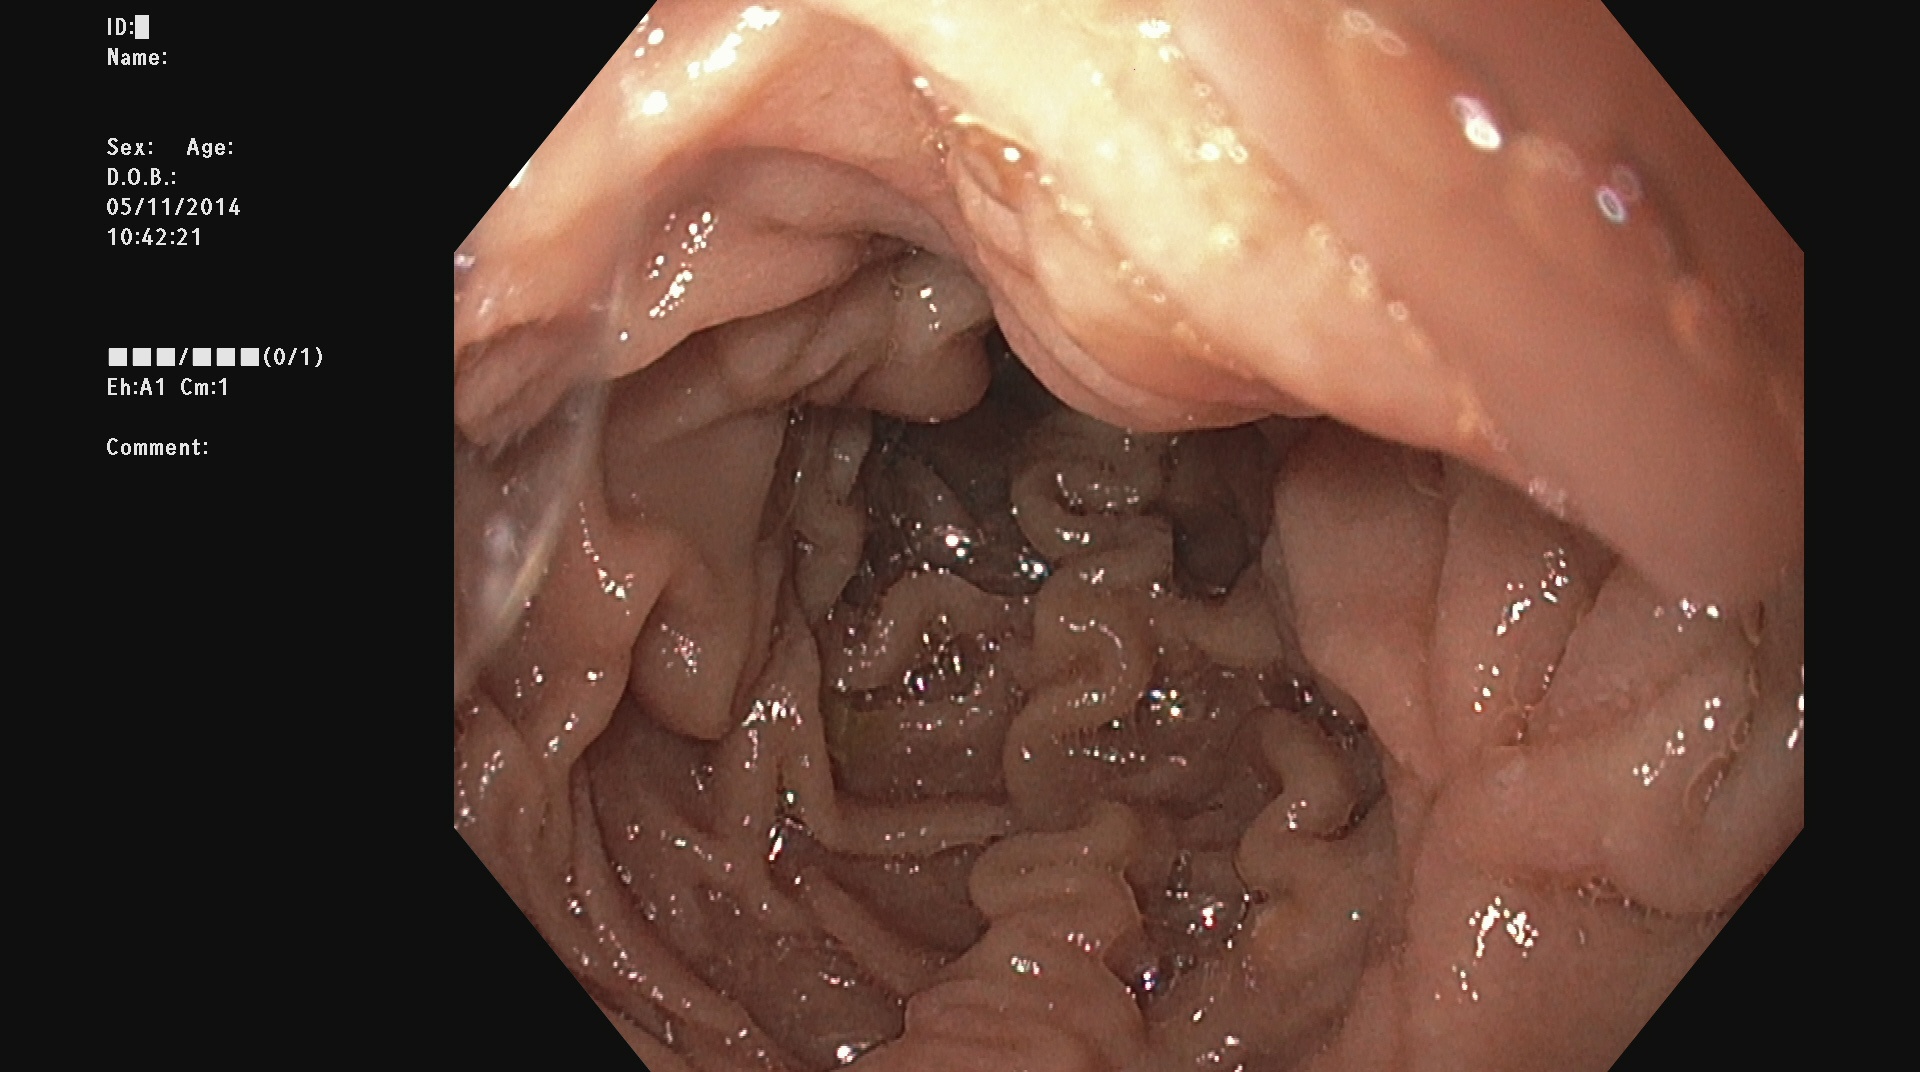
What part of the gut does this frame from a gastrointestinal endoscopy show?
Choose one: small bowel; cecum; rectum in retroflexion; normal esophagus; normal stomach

normal stomach